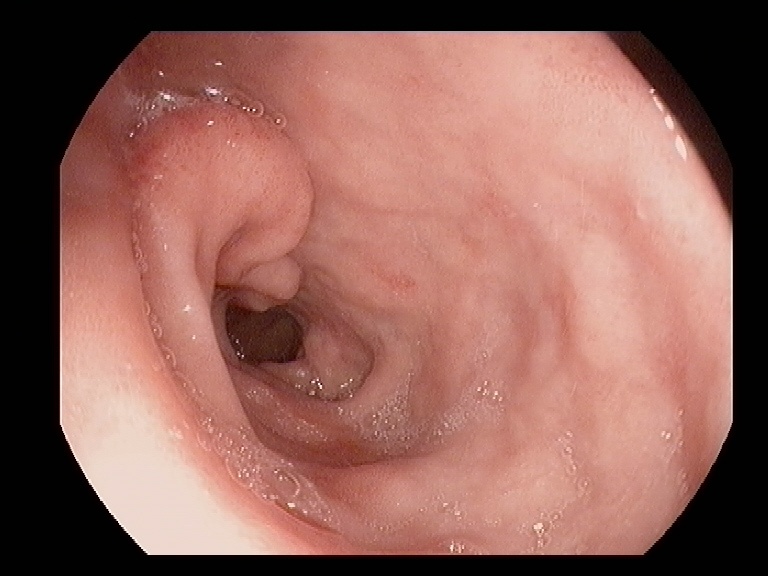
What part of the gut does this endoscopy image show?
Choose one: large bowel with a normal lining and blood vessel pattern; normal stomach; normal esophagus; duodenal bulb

duodenal bulb